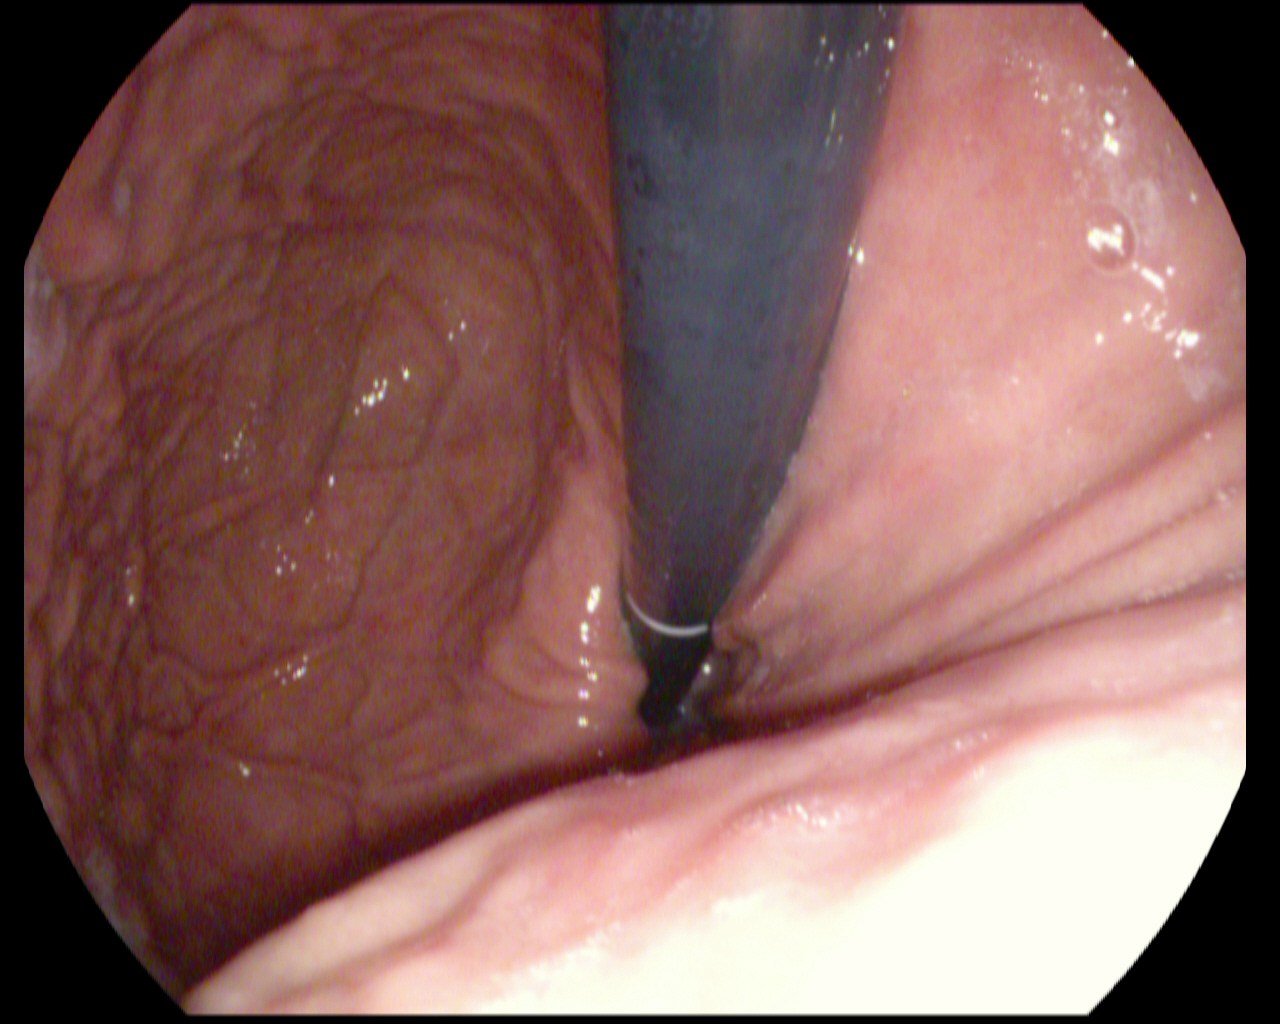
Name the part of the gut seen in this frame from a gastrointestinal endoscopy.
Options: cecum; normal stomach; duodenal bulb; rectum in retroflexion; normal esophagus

normal stomach